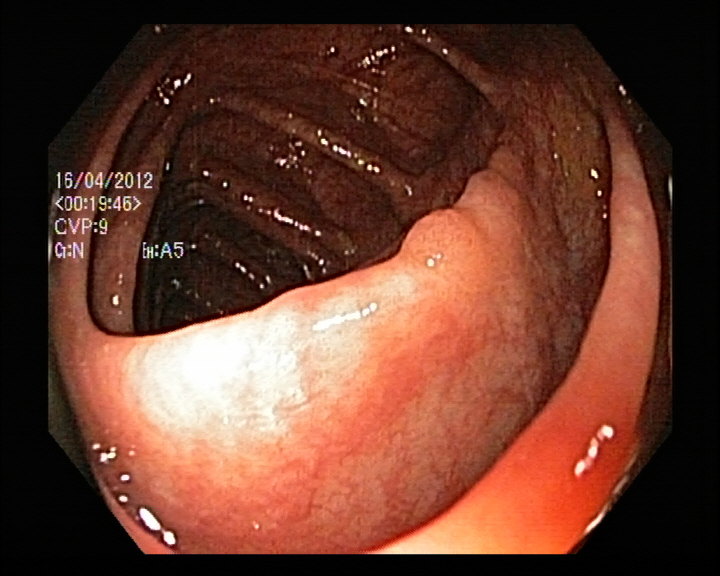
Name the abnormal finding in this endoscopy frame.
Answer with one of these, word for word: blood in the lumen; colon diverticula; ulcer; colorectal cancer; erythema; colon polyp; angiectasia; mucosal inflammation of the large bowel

colon polyp